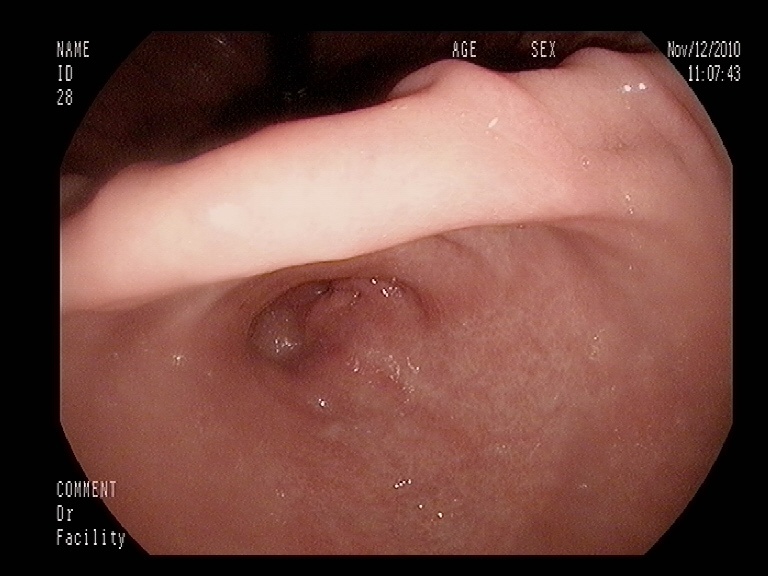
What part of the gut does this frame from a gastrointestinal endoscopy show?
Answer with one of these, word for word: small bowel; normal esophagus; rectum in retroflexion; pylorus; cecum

pylorus